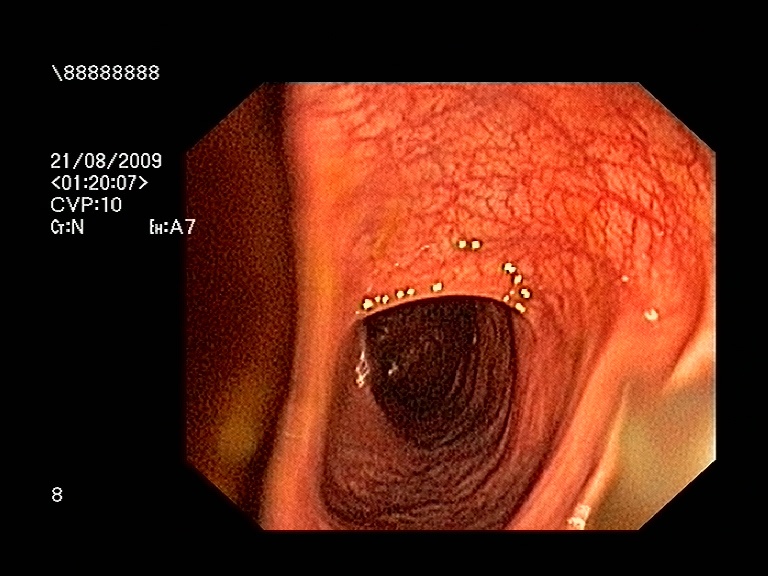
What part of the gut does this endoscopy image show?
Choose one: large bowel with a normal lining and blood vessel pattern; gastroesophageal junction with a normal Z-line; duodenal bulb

large bowel with a normal lining and blood vessel pattern